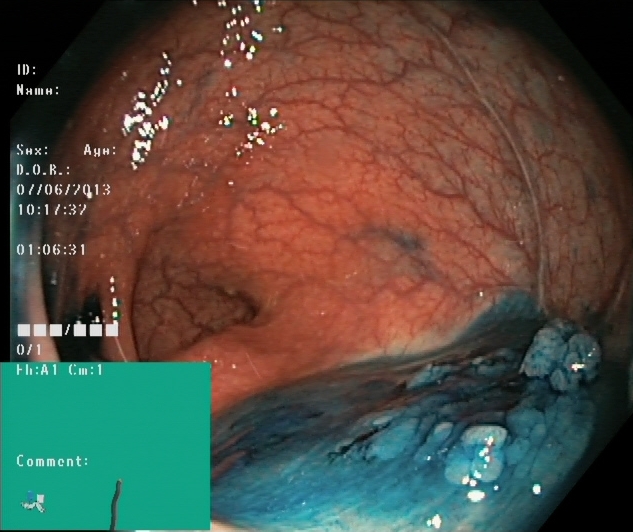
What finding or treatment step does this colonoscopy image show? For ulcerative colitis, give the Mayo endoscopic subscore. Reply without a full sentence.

dyed and lifted polyp (pre-resection)